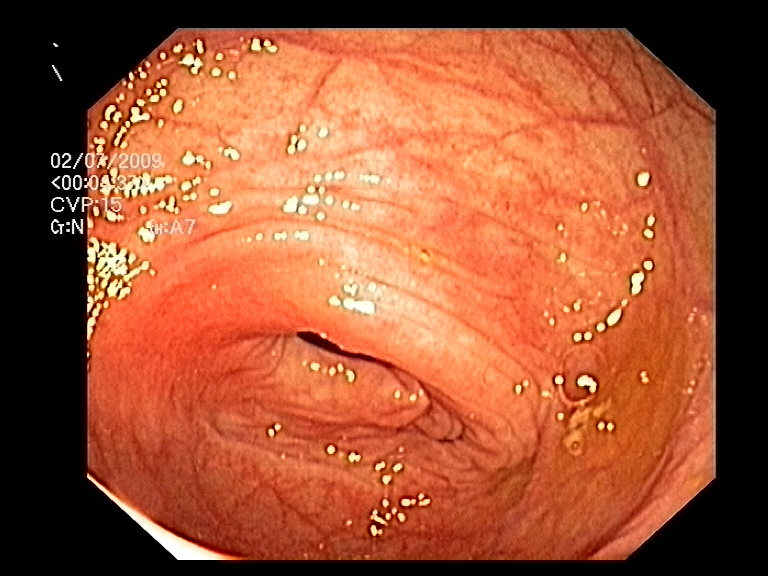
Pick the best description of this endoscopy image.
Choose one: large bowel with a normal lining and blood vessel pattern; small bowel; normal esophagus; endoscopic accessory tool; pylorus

large bowel with a normal lining and blood vessel pattern